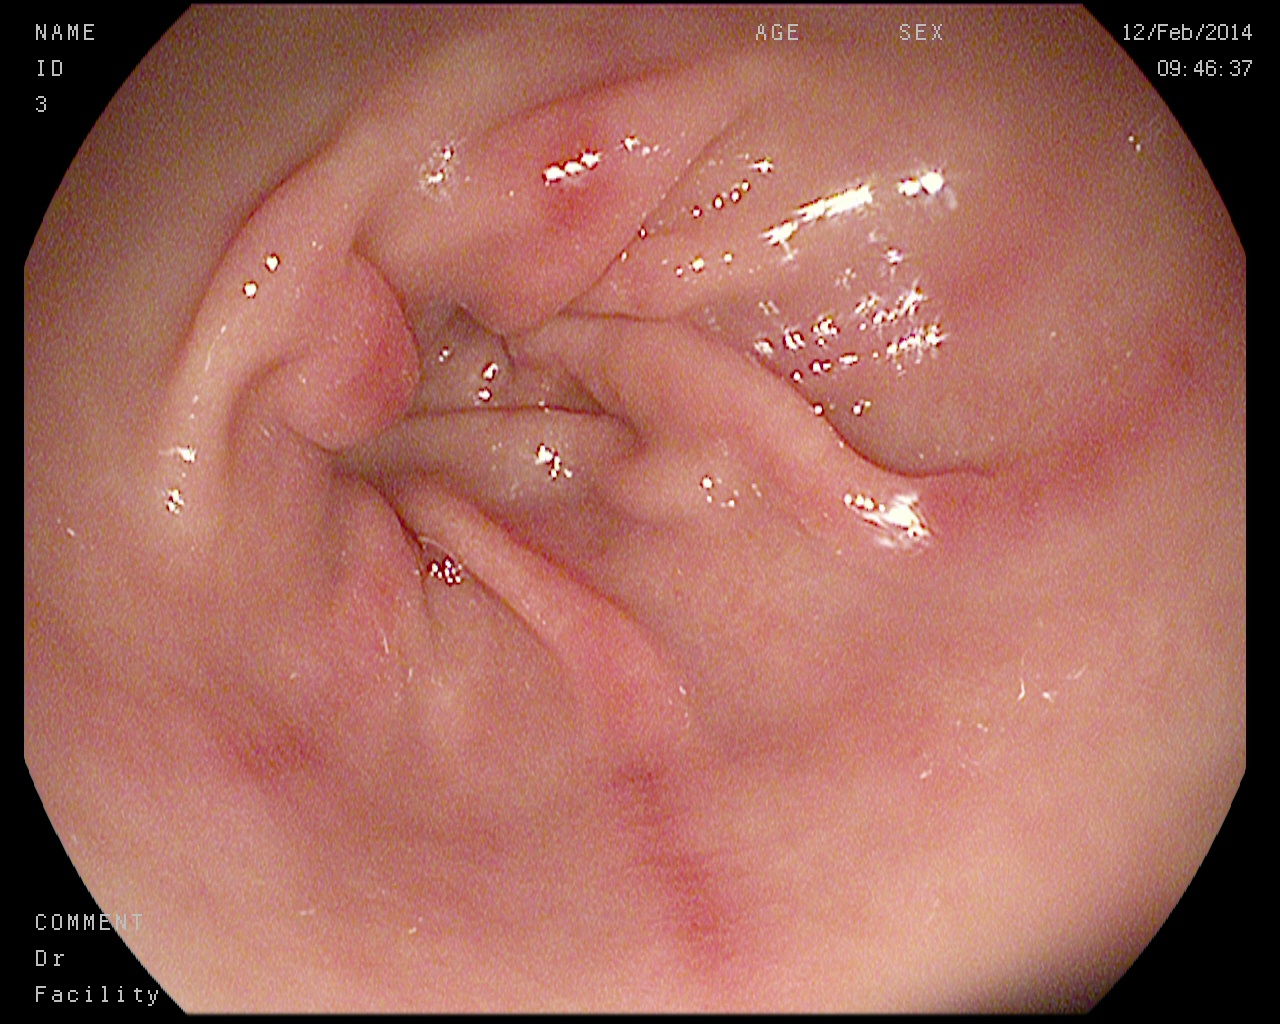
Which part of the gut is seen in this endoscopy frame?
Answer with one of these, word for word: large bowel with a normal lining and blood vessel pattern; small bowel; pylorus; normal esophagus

pylorus